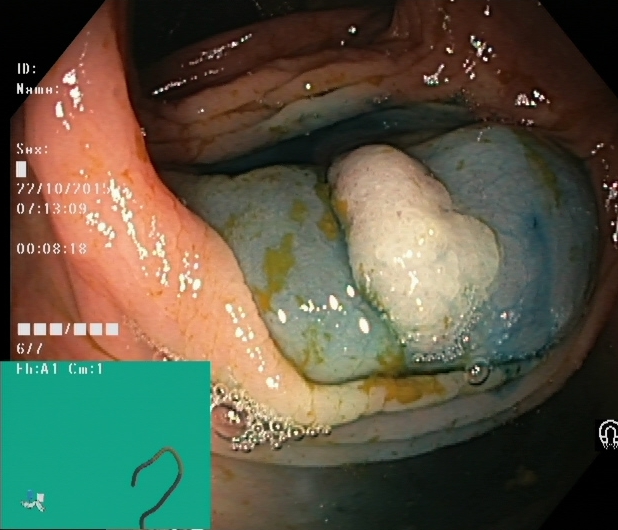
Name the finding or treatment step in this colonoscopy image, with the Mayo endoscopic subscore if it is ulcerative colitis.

dyed and lifted polyp (pre-resection)